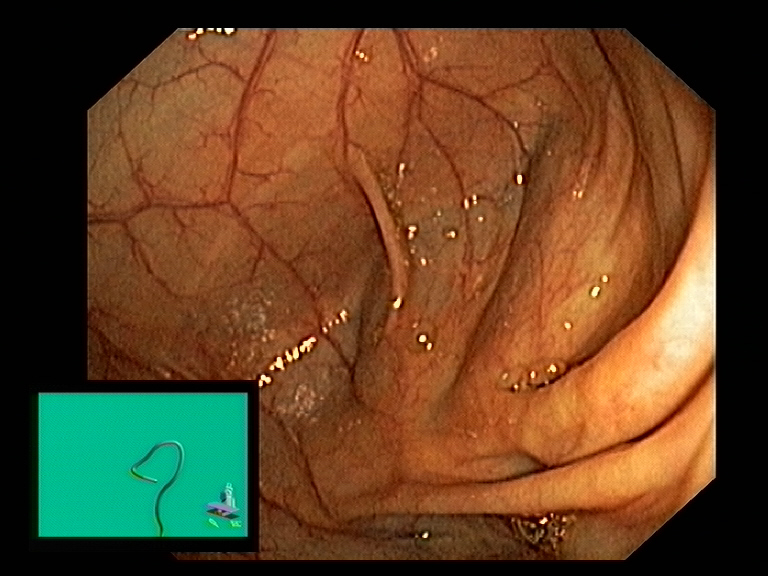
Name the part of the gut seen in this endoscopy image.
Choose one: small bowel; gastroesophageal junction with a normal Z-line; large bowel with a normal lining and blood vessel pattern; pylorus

large bowel with a normal lining and blood vessel pattern